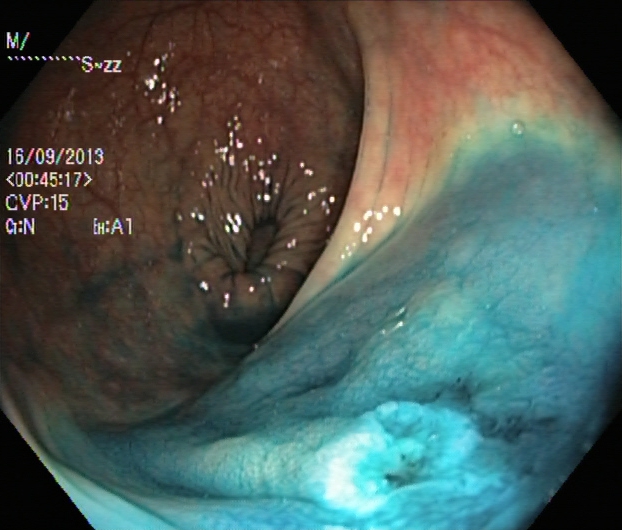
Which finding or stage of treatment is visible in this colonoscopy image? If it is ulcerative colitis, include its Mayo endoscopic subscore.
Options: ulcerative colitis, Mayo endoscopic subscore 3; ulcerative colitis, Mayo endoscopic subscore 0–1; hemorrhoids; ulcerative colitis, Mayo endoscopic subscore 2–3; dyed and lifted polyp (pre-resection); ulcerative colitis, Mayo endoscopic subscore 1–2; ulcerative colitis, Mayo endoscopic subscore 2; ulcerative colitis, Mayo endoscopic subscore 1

dyed and lifted polyp (pre-resection)